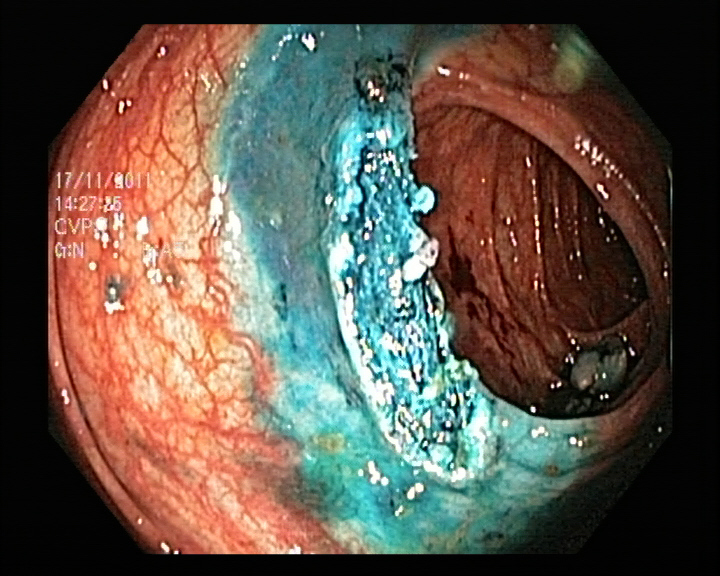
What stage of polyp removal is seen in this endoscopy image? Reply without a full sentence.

dyed resection margin (post-polypectomy)